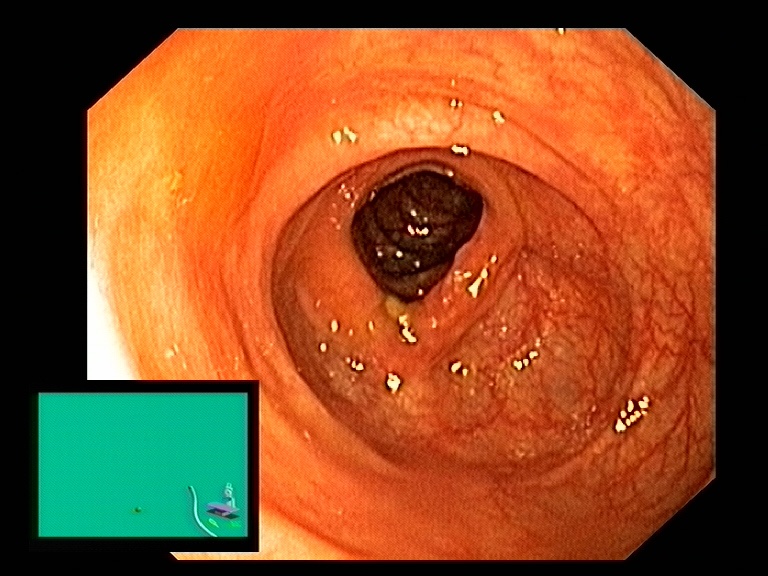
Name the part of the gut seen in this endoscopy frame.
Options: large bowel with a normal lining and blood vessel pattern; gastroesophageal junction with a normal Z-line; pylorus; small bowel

large bowel with a normal lining and blood vessel pattern